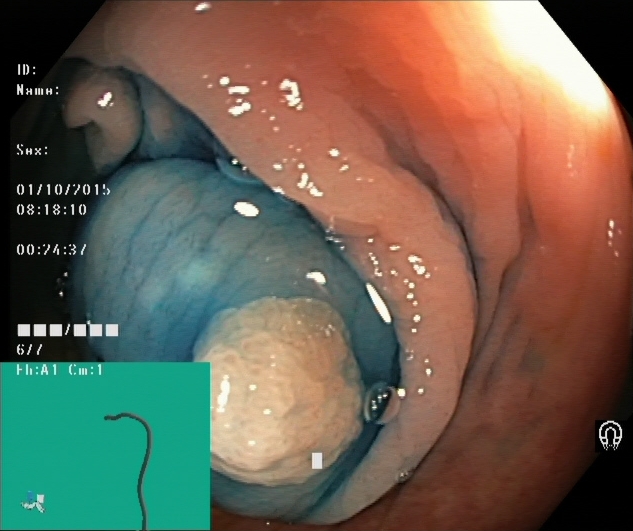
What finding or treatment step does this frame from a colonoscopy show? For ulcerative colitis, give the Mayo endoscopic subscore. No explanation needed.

dyed and lifted polyp (pre-resection)